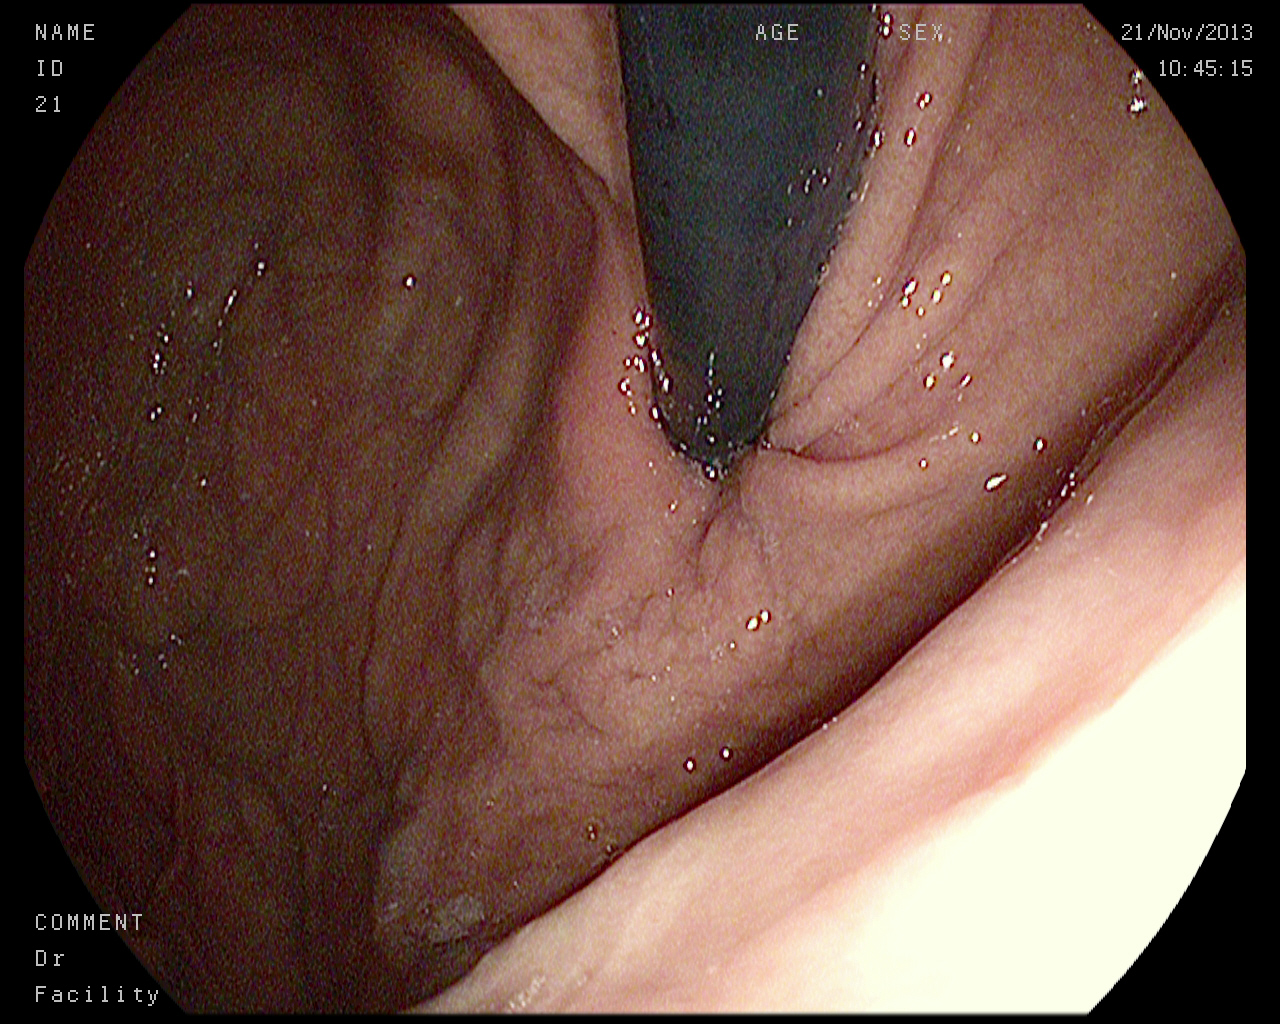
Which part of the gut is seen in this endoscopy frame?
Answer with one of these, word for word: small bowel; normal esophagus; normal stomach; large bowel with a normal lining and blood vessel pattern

normal stomach